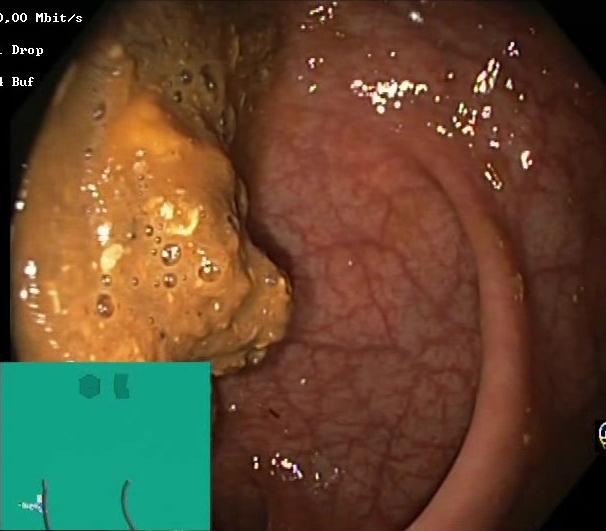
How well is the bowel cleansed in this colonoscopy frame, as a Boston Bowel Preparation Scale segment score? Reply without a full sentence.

Boston Bowel Preparation Scale score 0–1 (inadequate preparation)